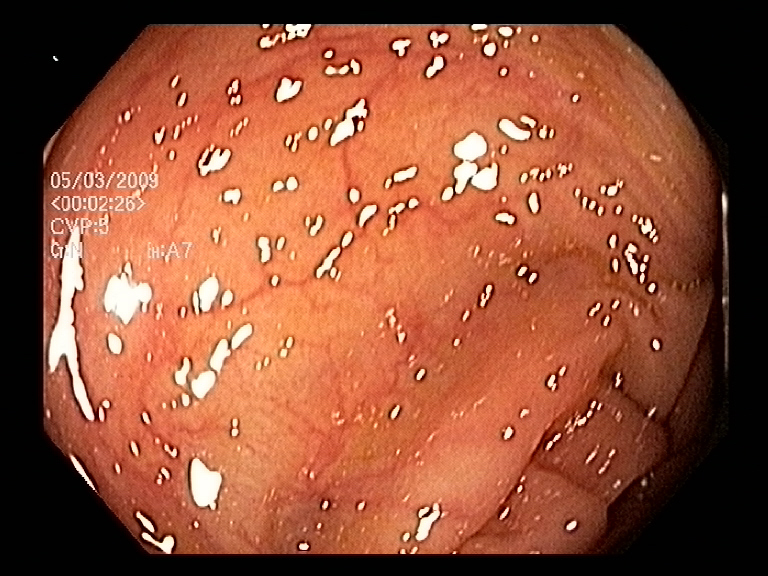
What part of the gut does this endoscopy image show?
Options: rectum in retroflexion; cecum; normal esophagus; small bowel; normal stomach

small bowel